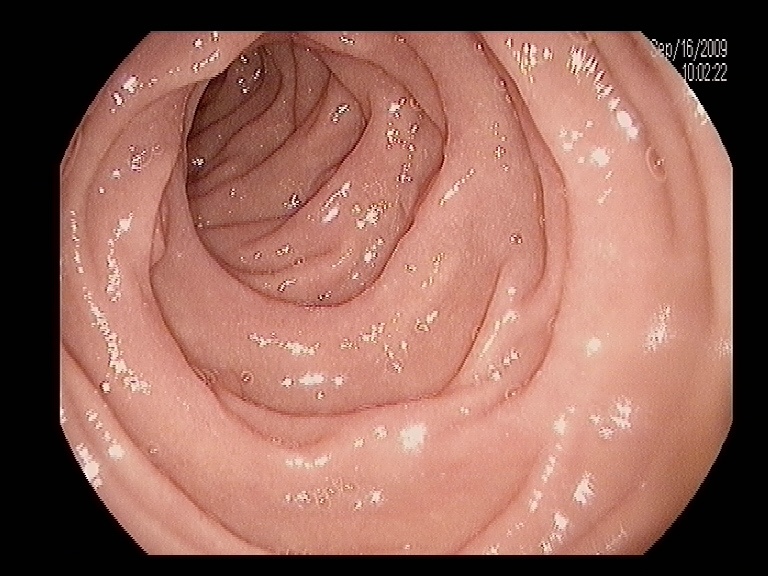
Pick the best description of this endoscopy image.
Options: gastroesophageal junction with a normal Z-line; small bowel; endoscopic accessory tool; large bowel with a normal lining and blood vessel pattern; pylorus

small bowel